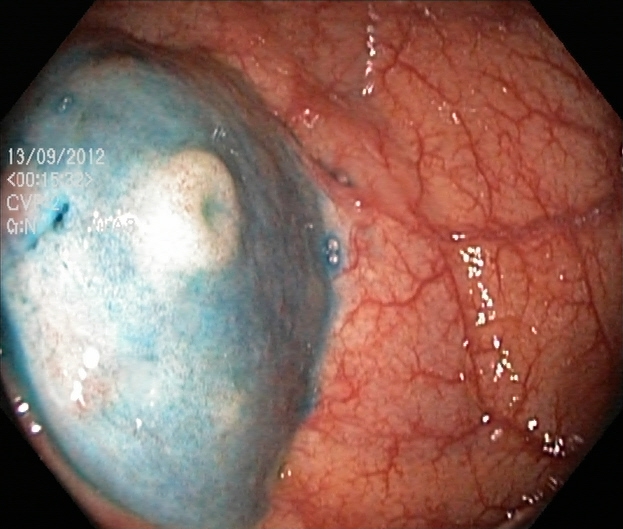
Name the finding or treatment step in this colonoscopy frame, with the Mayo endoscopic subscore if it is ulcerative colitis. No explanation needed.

dyed and lifted polyp (pre-resection)